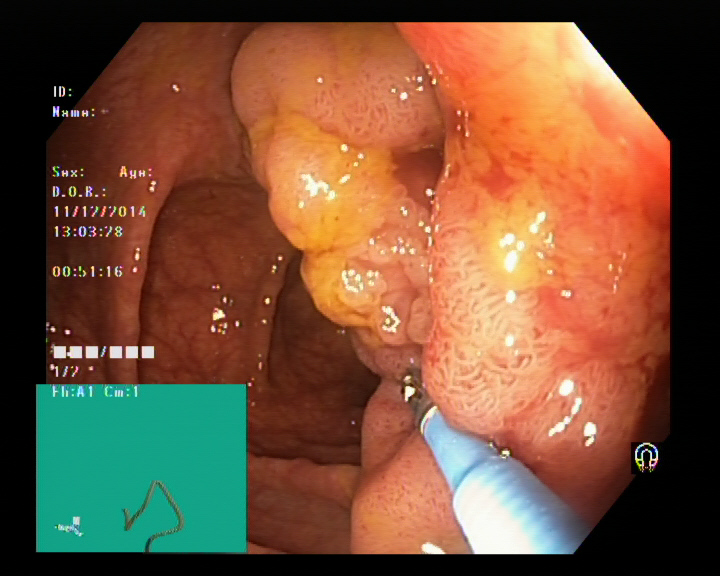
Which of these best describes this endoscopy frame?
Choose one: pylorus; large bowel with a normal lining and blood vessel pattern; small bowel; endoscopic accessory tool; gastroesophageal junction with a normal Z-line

endoscopic accessory tool